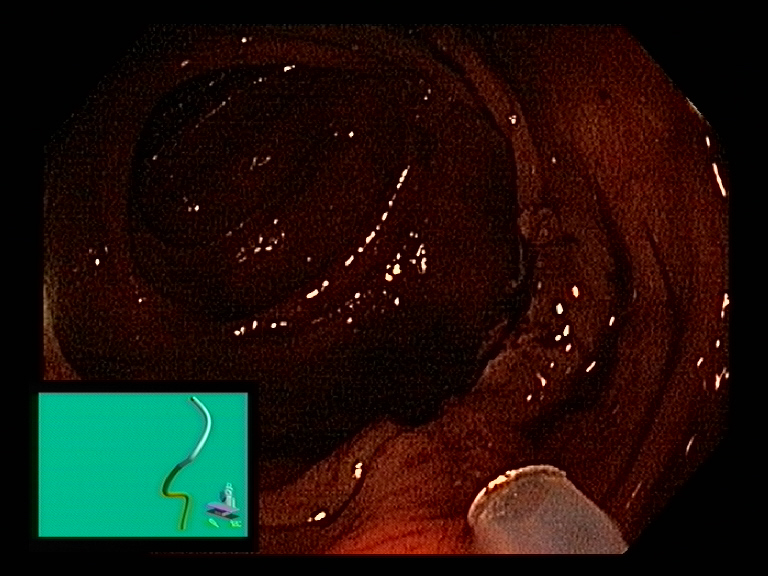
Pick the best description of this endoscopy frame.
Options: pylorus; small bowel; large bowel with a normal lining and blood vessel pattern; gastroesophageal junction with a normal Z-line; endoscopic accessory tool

endoscopic accessory tool